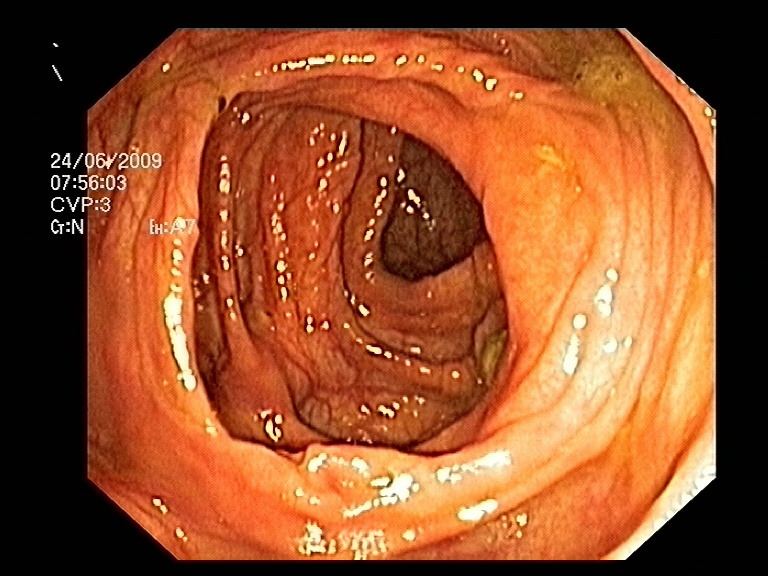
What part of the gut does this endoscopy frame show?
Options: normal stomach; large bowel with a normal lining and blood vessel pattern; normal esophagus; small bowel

large bowel with a normal lining and blood vessel pattern